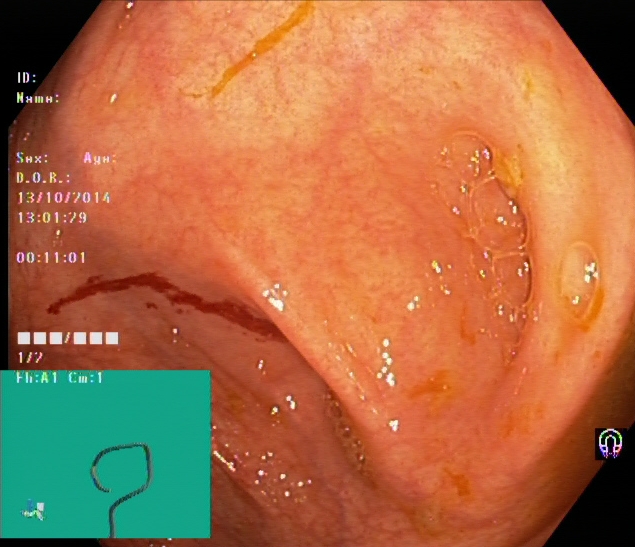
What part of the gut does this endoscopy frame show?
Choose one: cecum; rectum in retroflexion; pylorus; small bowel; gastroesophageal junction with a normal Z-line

cecum